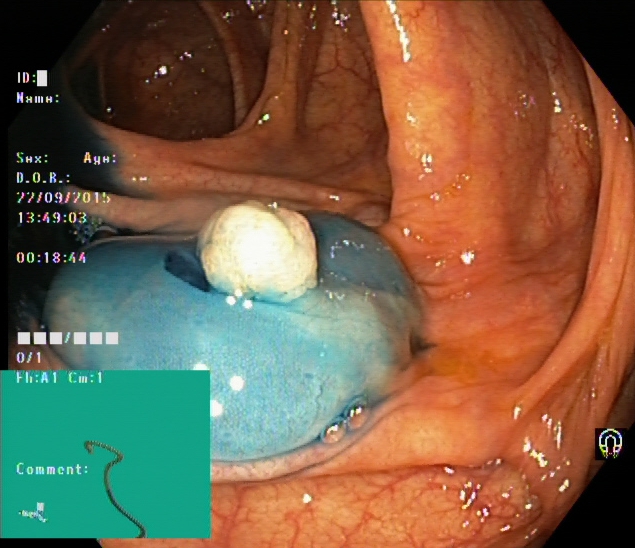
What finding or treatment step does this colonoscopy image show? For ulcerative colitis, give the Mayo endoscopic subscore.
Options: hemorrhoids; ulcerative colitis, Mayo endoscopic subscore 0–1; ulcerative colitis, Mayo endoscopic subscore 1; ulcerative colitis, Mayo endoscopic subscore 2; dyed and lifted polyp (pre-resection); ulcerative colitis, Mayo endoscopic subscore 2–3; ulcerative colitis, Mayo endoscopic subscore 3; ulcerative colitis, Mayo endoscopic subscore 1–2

dyed and lifted polyp (pre-resection)